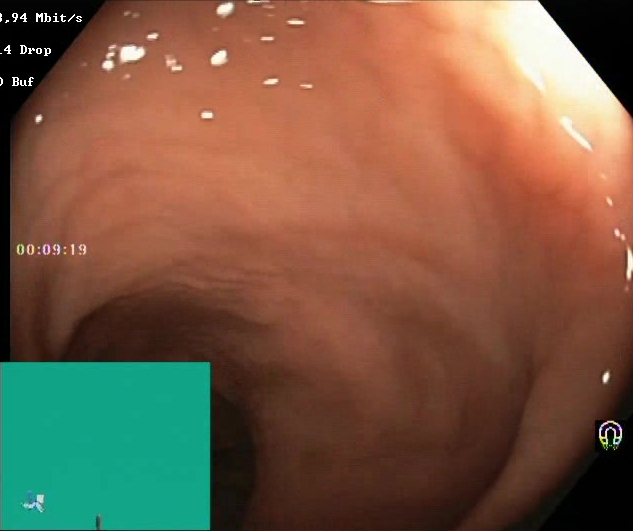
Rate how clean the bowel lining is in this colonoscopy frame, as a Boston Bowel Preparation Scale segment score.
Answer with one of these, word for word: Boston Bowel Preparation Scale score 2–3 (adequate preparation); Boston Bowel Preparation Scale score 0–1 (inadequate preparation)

Boston Bowel Preparation Scale score 2–3 (adequate preparation)